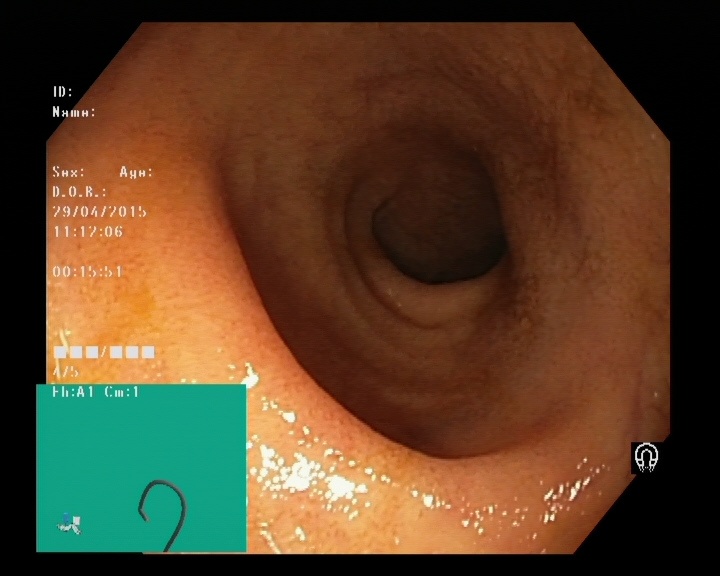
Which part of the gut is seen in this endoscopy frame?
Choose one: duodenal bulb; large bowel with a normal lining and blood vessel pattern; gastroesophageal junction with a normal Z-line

large bowel with a normal lining and blood vessel pattern